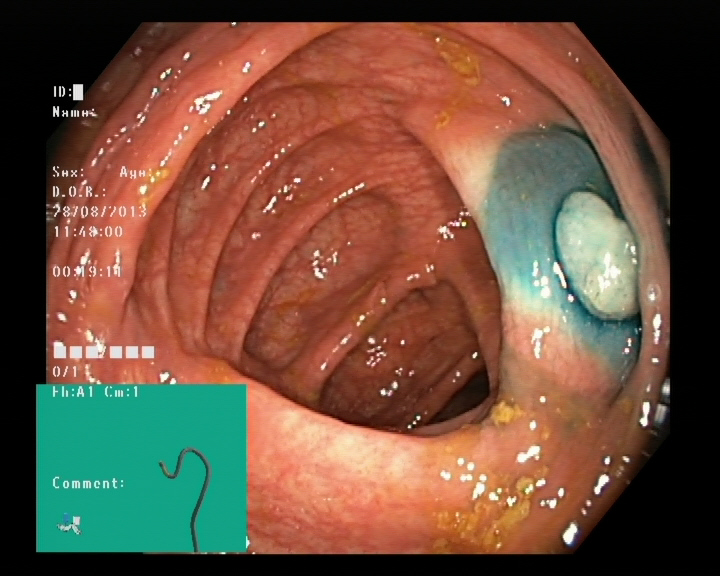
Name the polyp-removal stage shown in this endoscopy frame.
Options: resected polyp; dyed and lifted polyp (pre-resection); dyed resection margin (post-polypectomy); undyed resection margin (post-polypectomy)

dyed and lifted polyp (pre-resection)